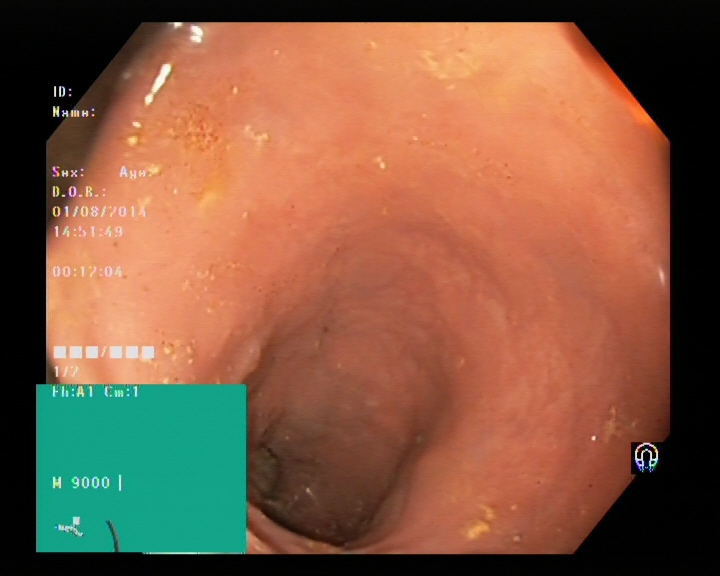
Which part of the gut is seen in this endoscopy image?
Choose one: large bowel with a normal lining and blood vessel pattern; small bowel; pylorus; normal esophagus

large bowel with a normal lining and blood vessel pattern